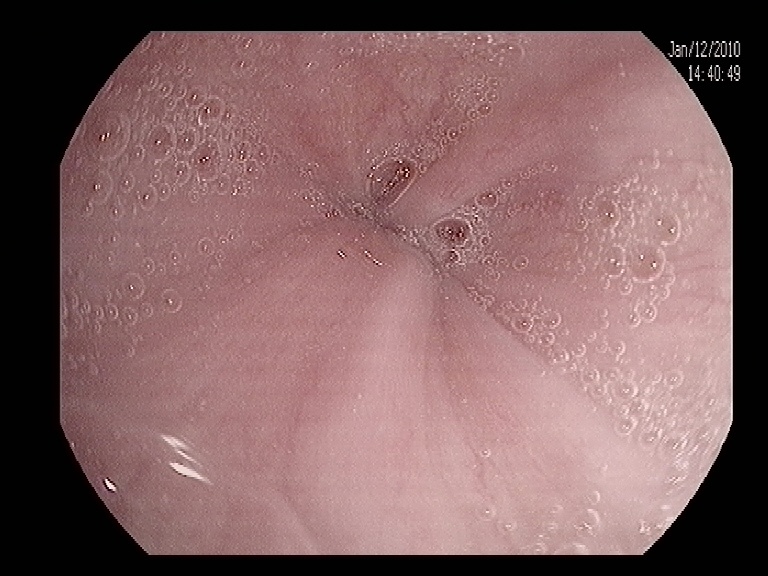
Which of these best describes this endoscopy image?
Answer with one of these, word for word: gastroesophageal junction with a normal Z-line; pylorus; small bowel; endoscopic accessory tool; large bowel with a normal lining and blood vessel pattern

small bowel